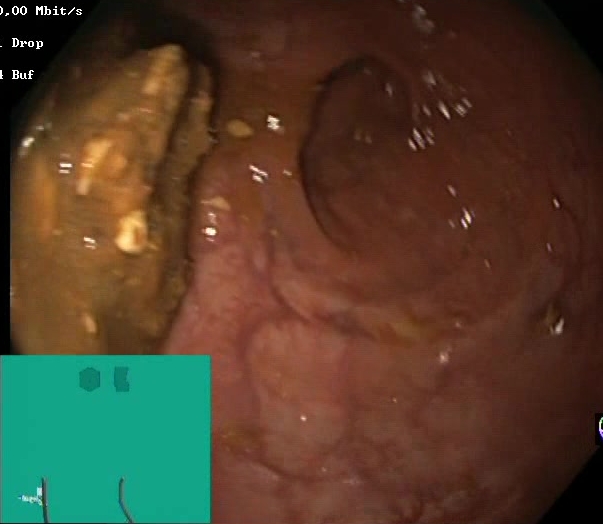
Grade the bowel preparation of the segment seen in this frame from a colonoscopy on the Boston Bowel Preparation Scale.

Boston Bowel Preparation Scale score 0–1 (inadequate preparation)